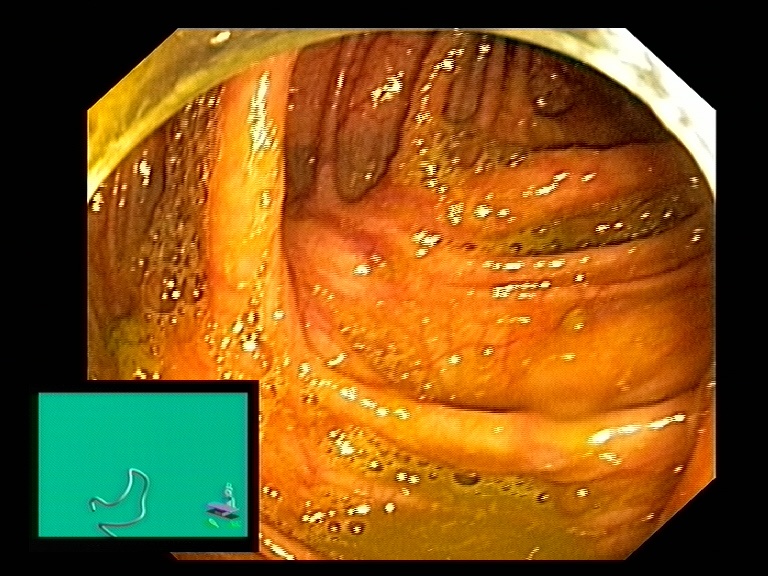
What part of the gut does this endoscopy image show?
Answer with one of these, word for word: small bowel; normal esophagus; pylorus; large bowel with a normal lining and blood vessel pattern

large bowel with a normal lining and blood vessel pattern